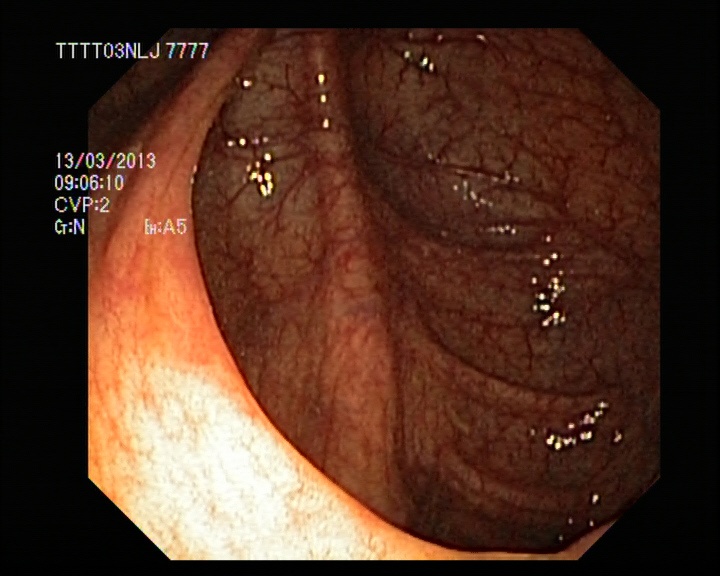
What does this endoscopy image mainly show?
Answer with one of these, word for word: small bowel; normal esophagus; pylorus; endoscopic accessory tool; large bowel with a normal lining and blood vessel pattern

large bowel with a normal lining and blood vessel pattern